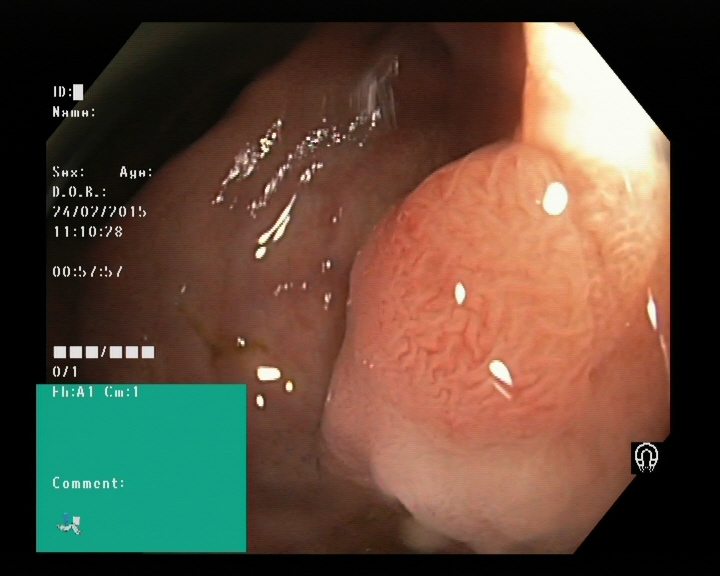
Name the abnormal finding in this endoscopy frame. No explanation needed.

colon polyp